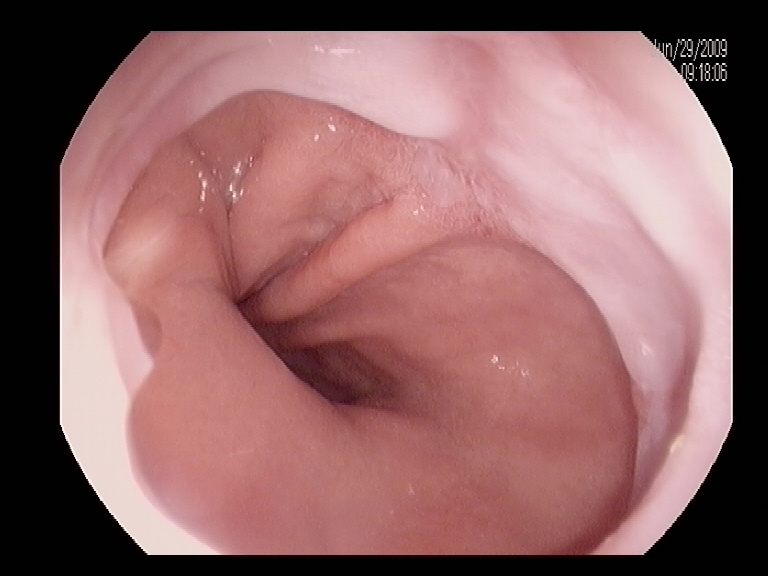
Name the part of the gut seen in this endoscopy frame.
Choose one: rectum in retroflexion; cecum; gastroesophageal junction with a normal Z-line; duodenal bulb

gastroesophageal junction with a normal Z-line